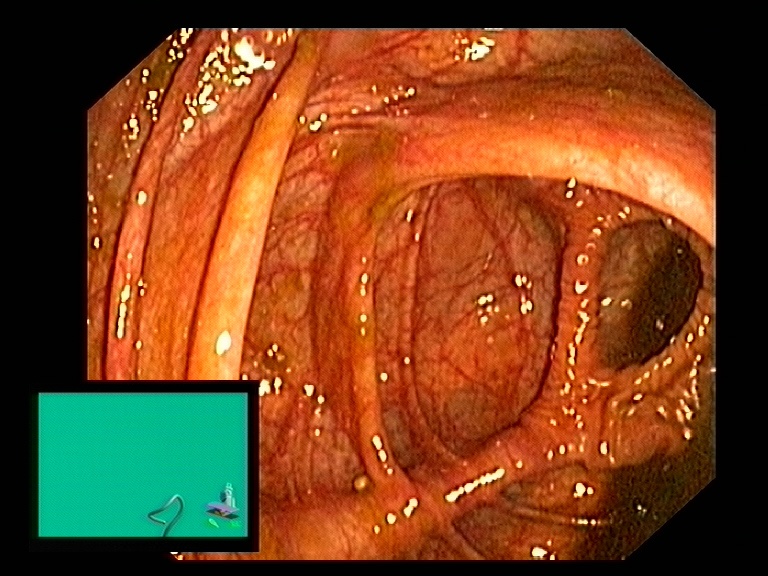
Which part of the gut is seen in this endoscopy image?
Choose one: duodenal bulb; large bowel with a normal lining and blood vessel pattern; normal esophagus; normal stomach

large bowel with a normal lining and blood vessel pattern